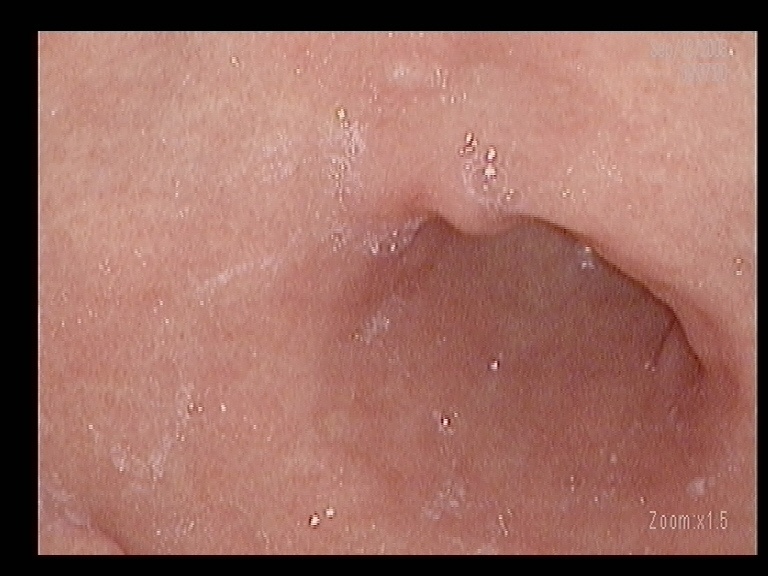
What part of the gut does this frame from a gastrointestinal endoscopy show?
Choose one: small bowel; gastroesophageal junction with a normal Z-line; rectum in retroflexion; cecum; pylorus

small bowel